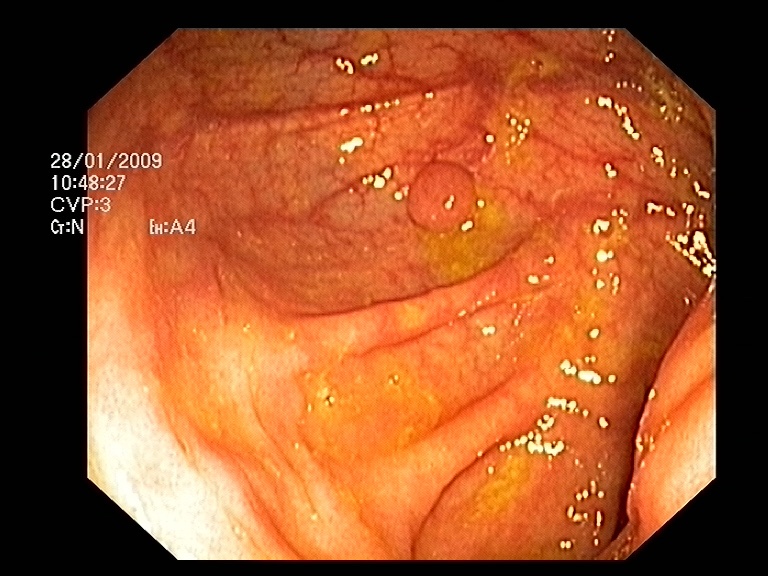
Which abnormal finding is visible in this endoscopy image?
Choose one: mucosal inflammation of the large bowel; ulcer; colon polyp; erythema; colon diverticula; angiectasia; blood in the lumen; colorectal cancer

colon polyp